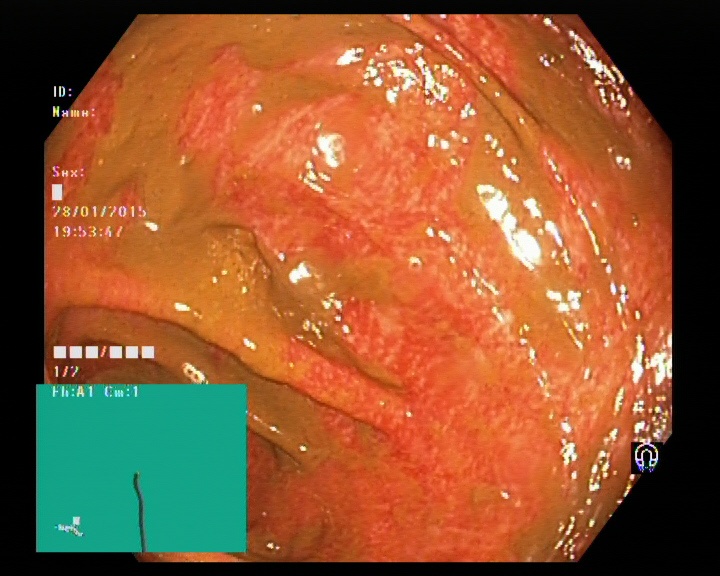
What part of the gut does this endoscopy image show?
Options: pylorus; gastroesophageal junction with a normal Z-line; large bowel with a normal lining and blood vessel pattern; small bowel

large bowel with a normal lining and blood vessel pattern